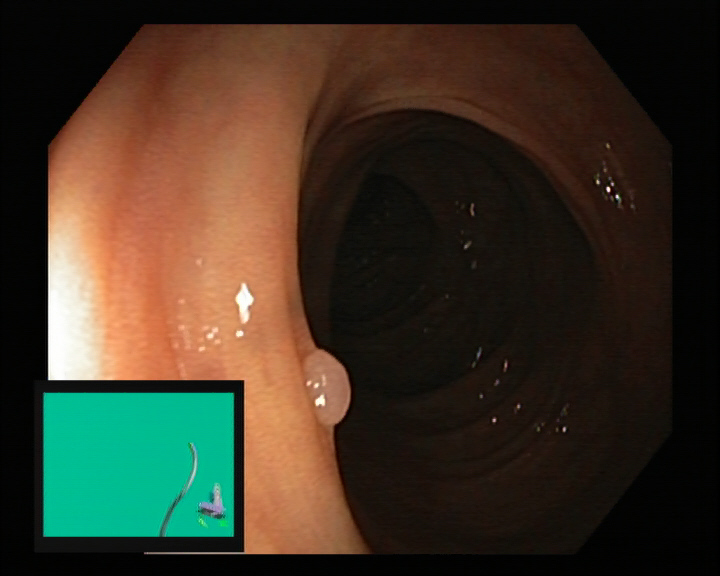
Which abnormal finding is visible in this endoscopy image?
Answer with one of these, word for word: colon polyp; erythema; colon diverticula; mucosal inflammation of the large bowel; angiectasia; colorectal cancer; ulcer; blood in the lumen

colon polyp